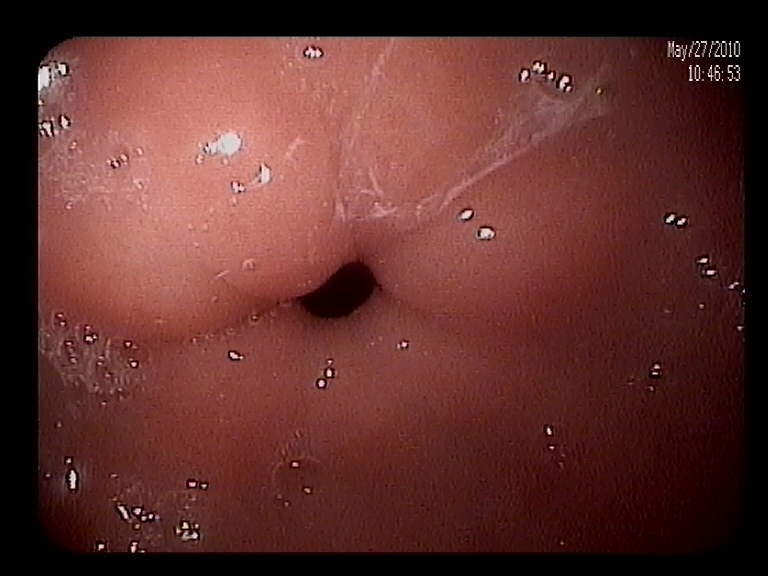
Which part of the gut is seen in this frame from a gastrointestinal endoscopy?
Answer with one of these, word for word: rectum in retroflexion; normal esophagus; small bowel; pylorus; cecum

pylorus